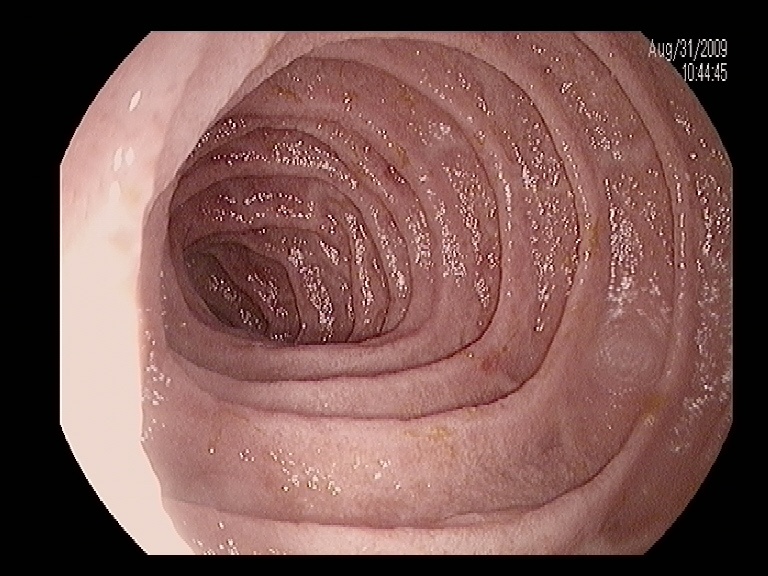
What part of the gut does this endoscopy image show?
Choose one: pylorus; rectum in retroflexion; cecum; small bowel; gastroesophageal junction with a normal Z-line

small bowel